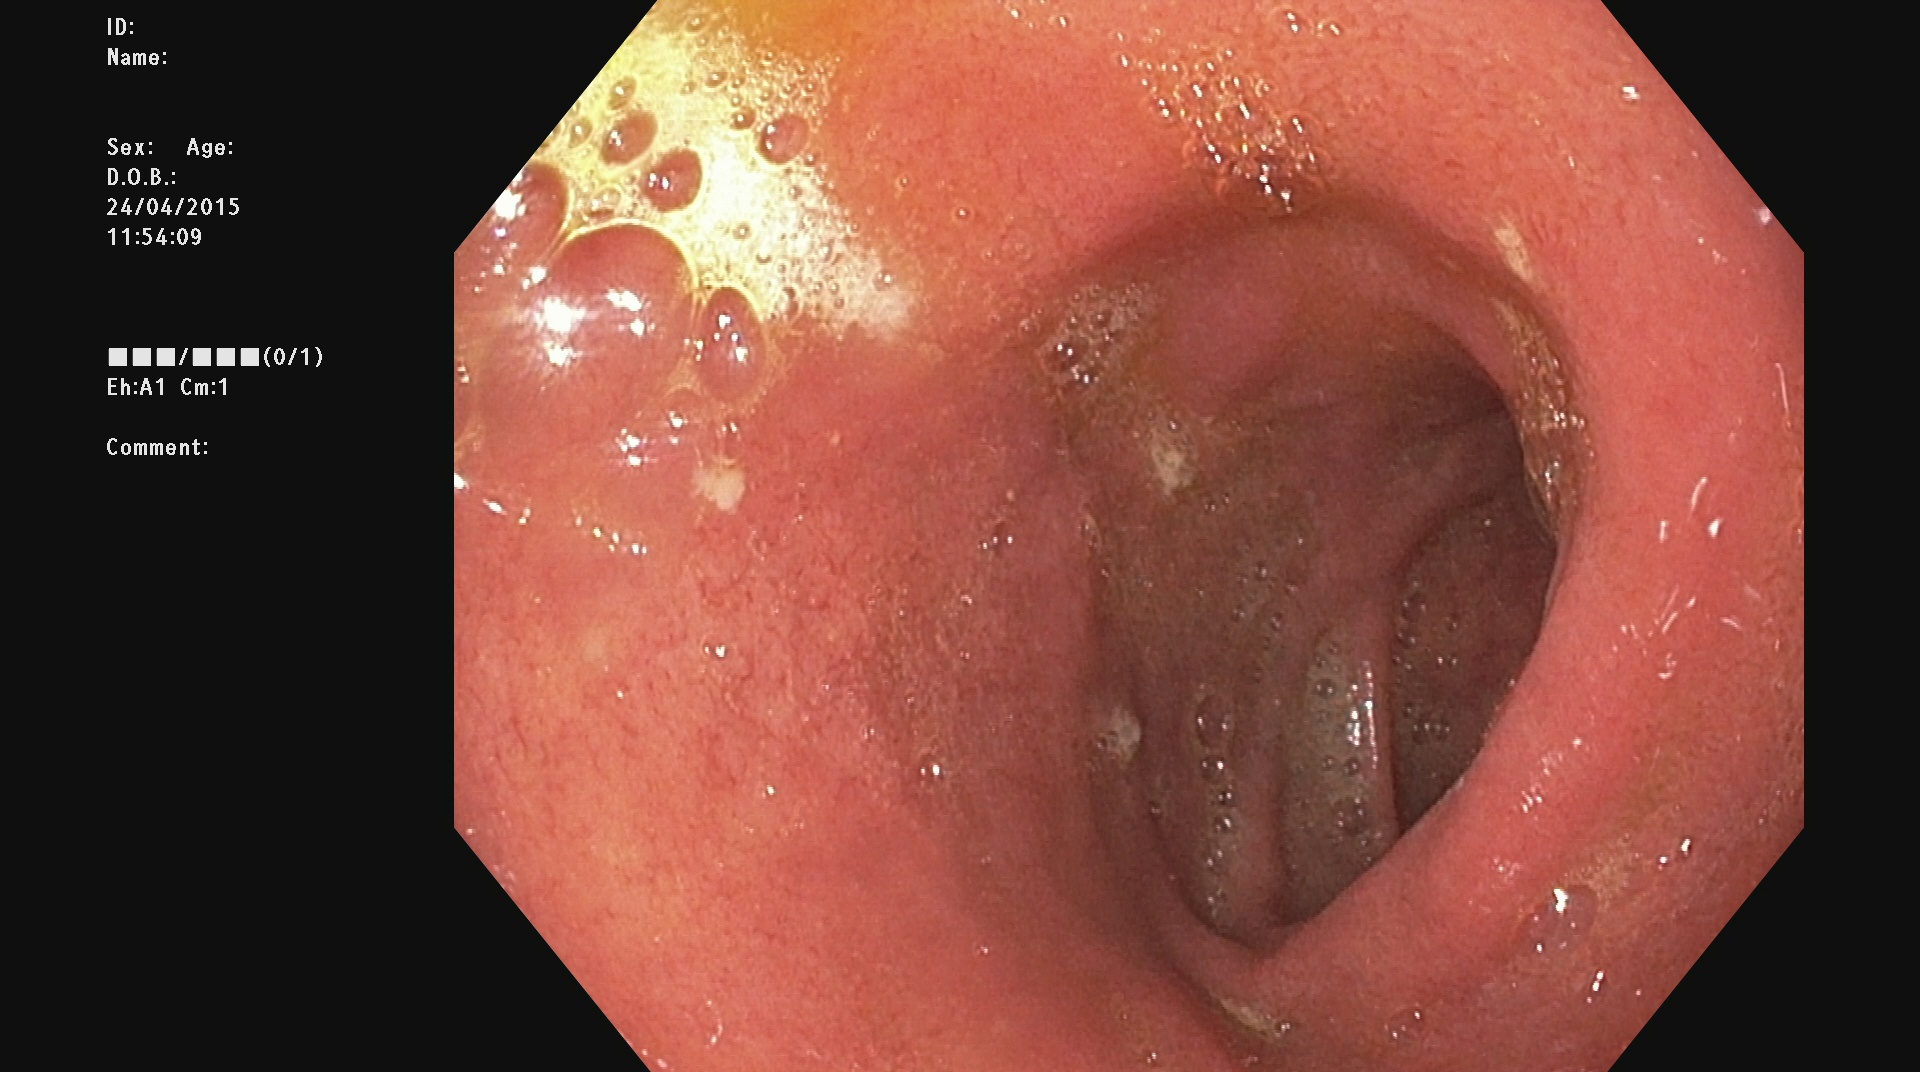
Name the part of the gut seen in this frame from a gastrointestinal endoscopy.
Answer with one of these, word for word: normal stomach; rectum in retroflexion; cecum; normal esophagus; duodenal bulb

duodenal bulb